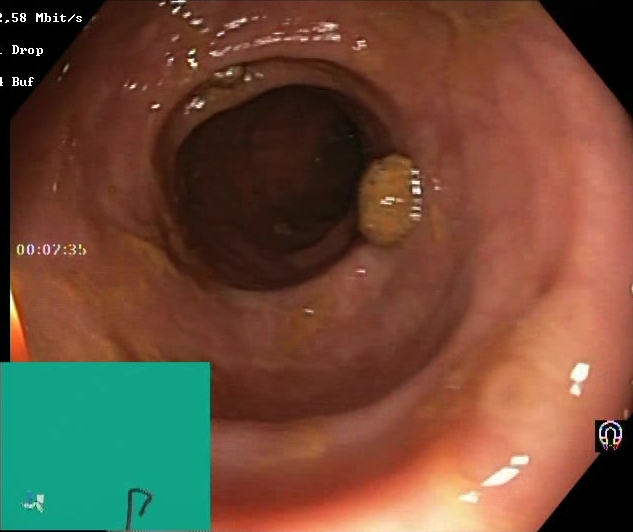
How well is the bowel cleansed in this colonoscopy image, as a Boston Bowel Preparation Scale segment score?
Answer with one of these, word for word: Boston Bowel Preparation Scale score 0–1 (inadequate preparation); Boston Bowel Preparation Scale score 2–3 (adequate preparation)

Boston Bowel Preparation Scale score 2–3 (adequate preparation)